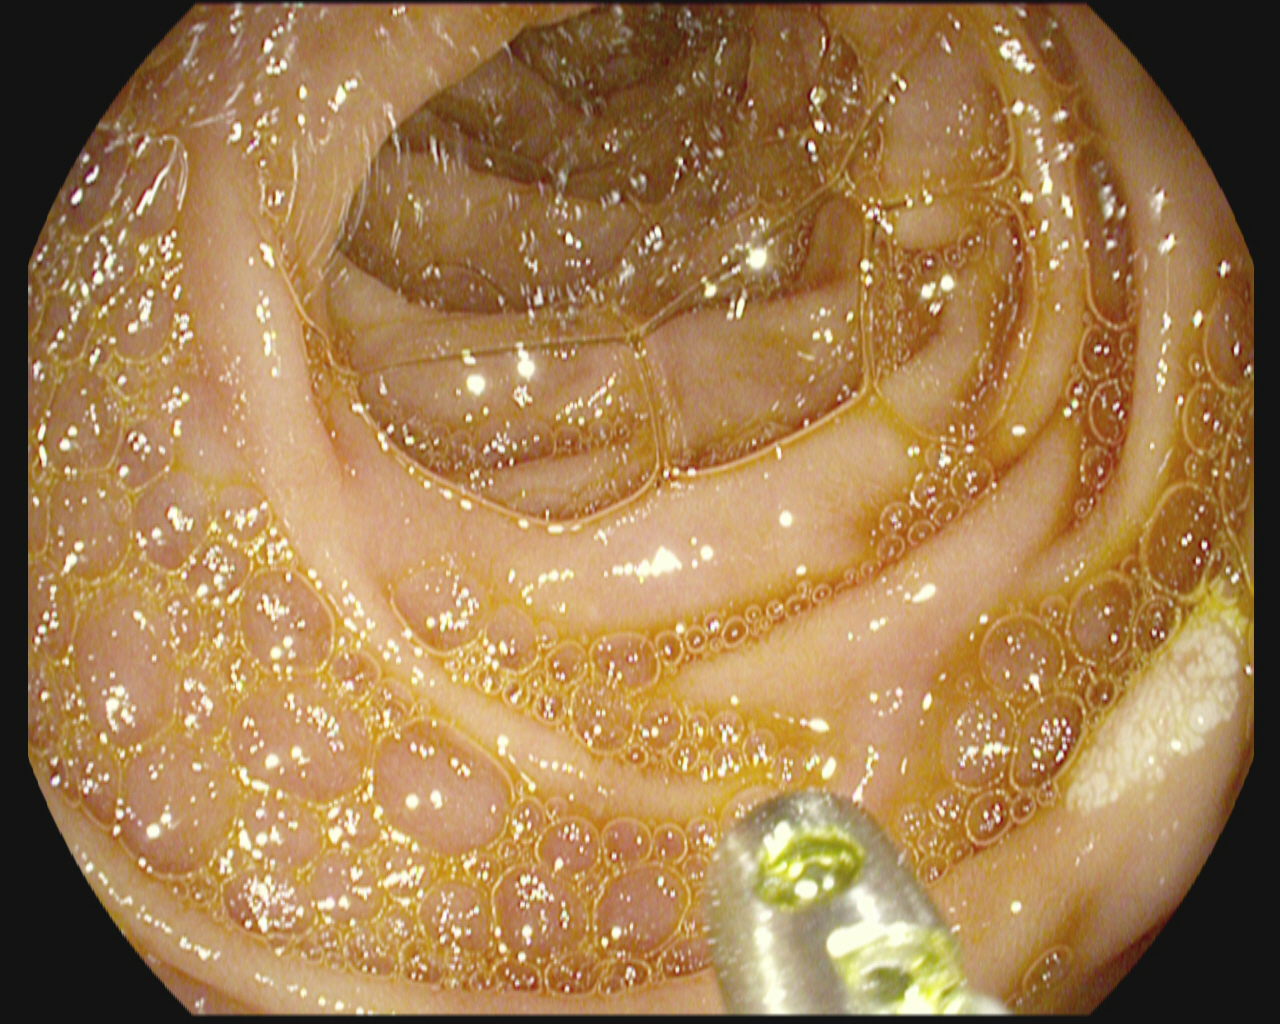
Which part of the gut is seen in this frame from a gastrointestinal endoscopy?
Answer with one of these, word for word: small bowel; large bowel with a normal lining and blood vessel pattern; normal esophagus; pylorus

small bowel